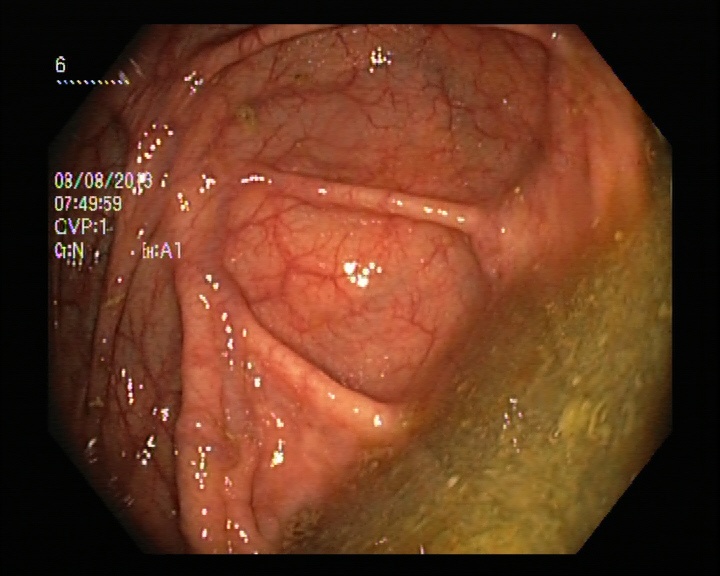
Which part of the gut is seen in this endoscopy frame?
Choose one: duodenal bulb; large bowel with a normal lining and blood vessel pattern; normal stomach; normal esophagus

large bowel with a normal lining and blood vessel pattern